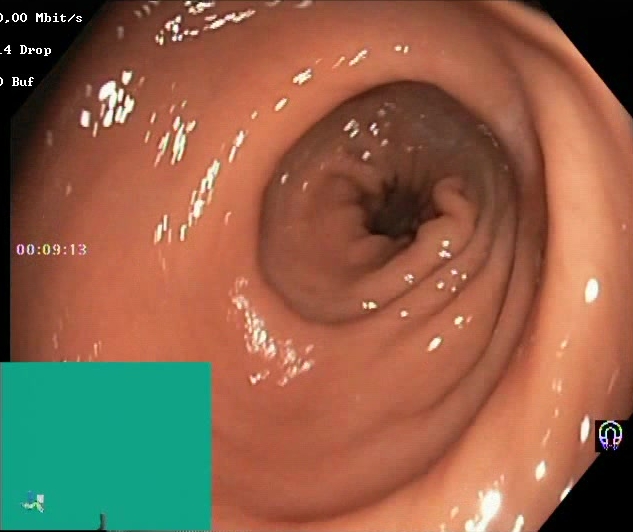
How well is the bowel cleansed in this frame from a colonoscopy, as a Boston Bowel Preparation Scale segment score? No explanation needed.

Boston Bowel Preparation Scale score 2–3 (adequate preparation)